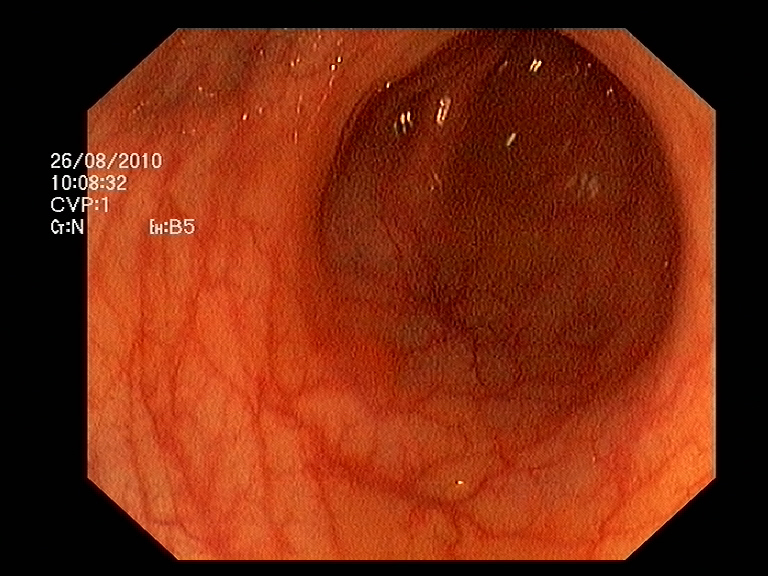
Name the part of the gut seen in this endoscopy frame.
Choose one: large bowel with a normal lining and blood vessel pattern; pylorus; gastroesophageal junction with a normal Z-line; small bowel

large bowel with a normal lining and blood vessel pattern